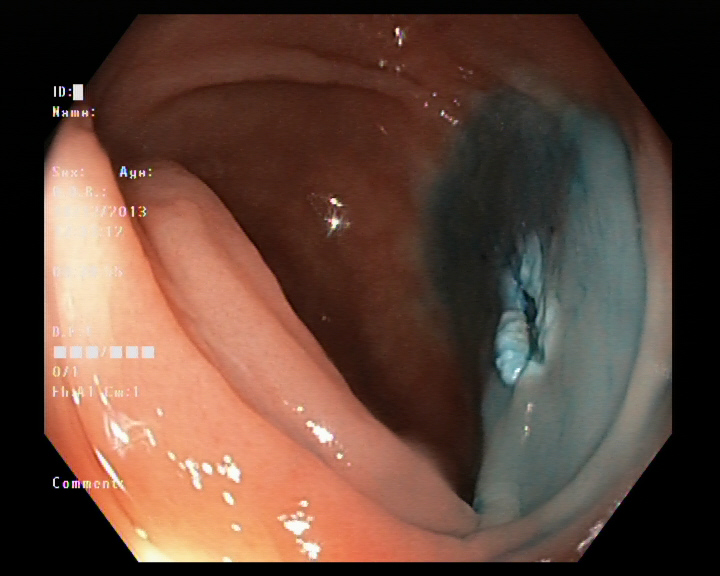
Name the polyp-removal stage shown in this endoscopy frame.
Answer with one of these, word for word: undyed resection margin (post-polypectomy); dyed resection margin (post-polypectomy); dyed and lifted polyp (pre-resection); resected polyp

dyed resection margin (post-polypectomy)